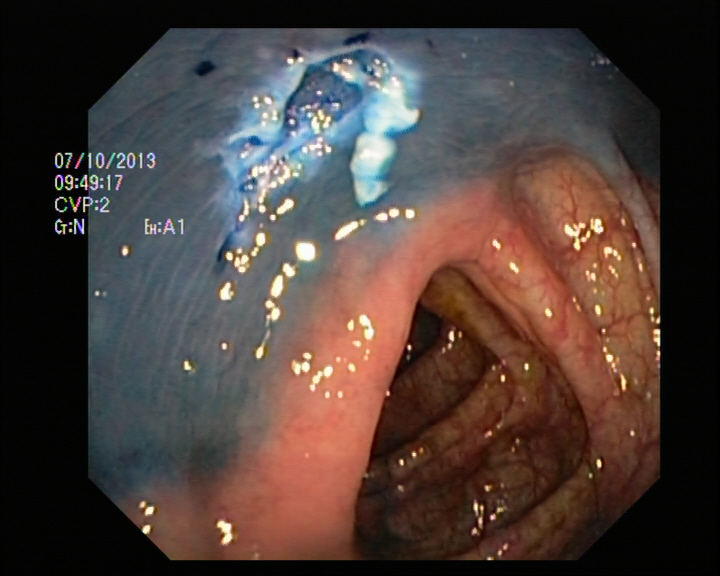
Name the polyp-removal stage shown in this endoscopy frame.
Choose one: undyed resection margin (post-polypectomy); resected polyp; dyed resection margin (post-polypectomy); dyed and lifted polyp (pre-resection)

dyed resection margin (post-polypectomy)